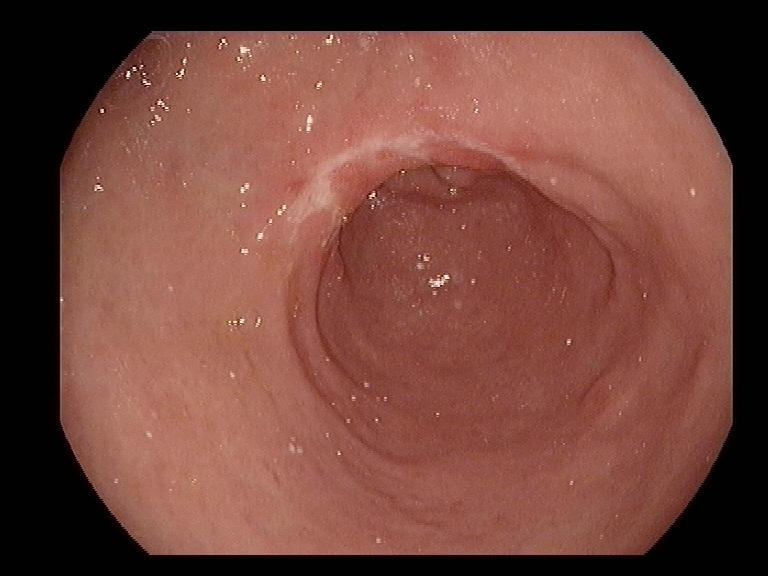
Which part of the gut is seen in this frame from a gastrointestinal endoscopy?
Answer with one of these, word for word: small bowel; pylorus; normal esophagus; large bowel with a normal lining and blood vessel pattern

pylorus